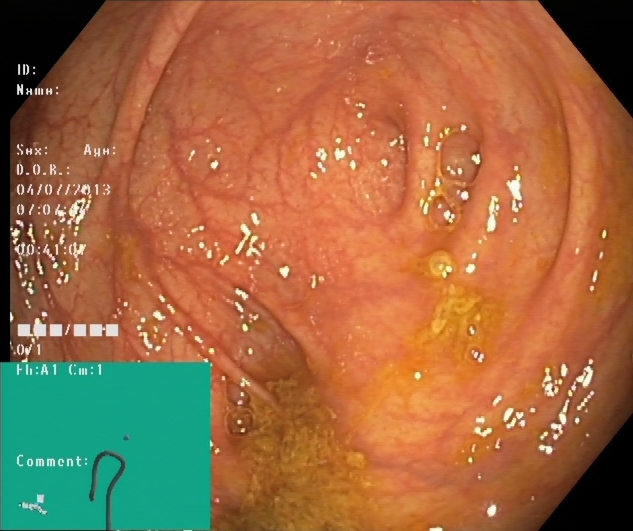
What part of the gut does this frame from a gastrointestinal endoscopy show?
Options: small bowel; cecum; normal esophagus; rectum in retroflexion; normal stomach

cecum